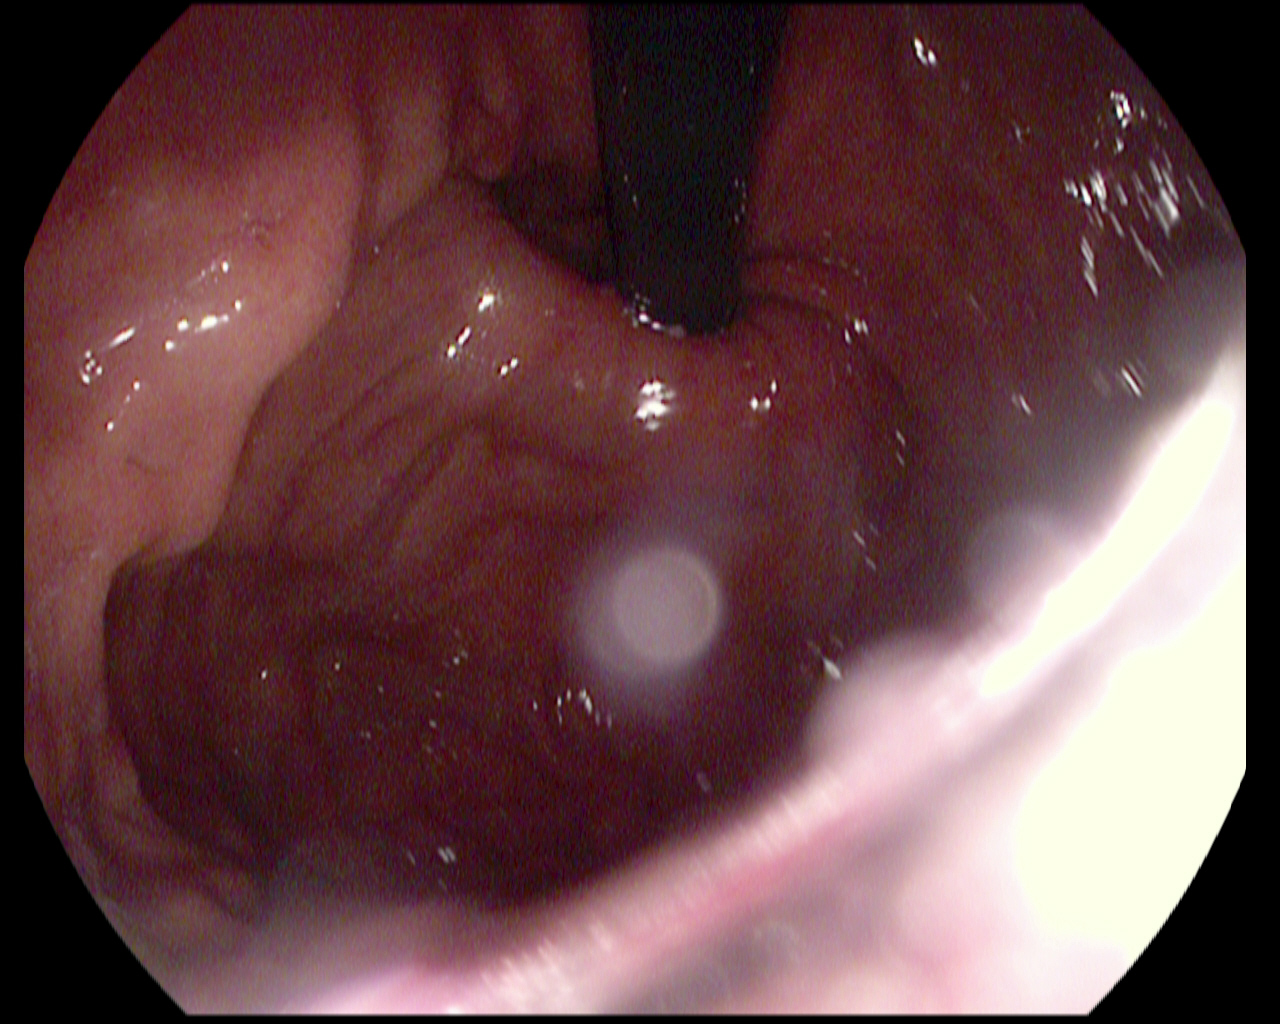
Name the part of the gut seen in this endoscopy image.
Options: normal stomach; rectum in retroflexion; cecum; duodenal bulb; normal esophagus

normal stomach